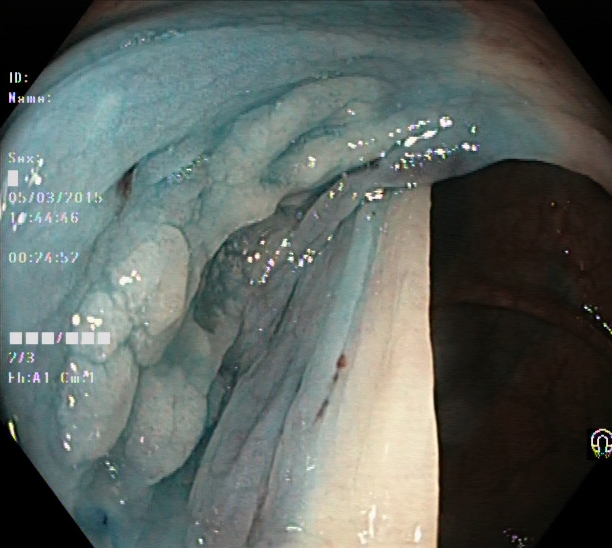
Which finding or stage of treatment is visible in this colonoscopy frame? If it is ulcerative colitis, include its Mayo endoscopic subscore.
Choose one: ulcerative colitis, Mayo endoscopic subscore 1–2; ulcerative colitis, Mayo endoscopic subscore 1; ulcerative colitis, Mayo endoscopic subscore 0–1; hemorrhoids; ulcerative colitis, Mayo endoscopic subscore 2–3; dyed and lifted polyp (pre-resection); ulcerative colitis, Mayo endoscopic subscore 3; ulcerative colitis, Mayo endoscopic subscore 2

dyed and lifted polyp (pre-resection)